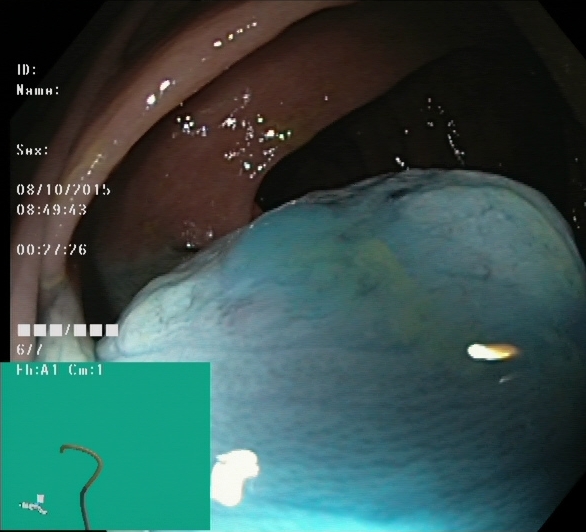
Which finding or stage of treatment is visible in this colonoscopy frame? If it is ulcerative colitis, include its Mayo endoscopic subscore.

dyed and lifted polyp (pre-resection)